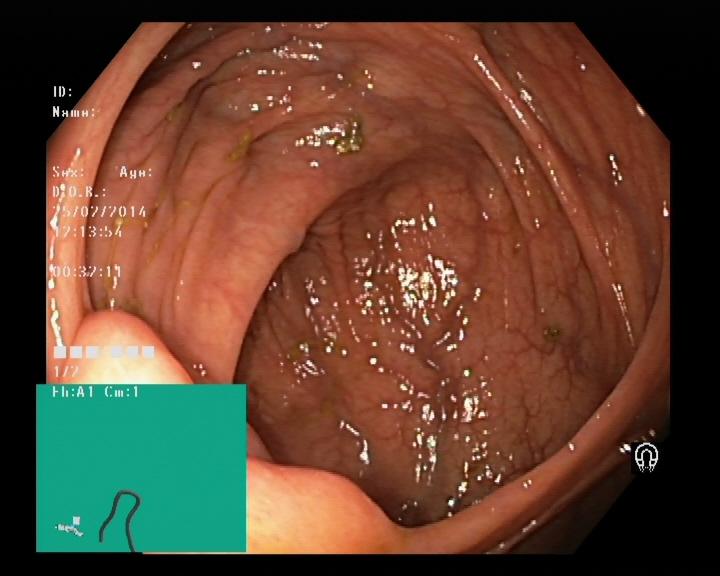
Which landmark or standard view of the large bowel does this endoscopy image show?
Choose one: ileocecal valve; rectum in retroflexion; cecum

ileocecal valve